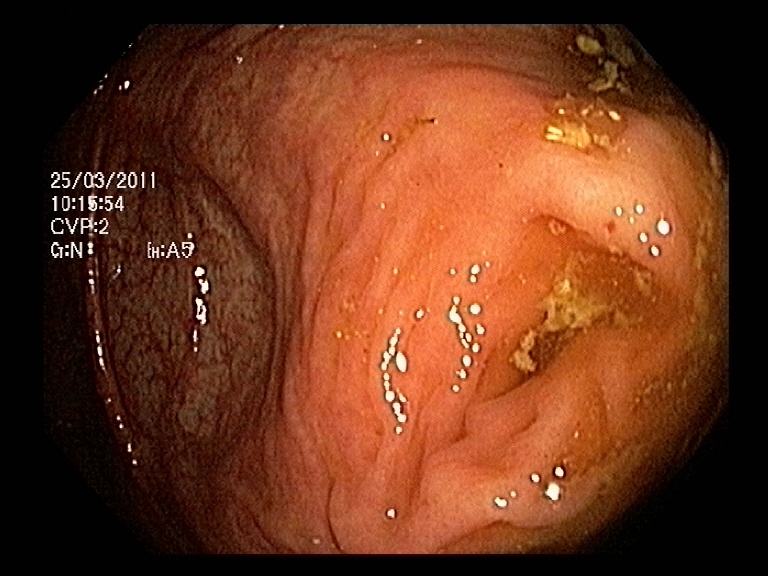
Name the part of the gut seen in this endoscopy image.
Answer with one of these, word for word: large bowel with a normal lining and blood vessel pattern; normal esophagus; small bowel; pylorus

large bowel with a normal lining and blood vessel pattern